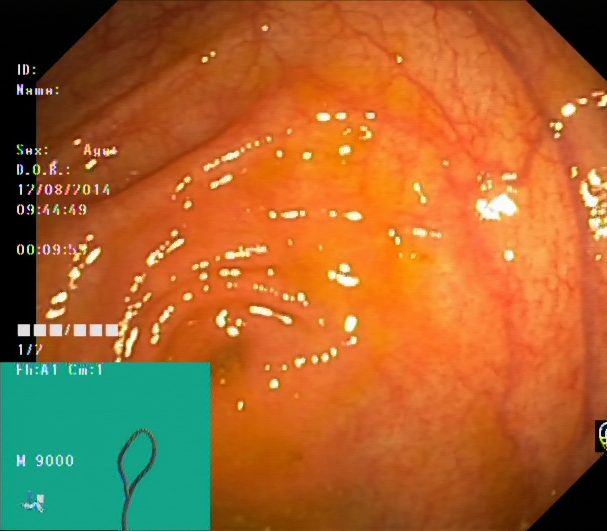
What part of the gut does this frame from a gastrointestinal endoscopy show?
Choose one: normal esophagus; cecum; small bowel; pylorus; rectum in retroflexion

cecum